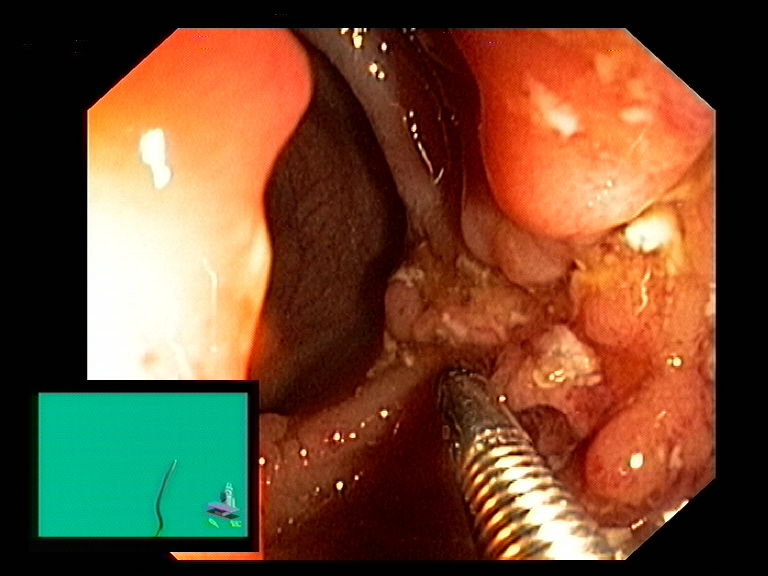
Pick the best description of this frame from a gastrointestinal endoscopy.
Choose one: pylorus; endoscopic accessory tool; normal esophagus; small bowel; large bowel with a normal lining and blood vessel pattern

endoscopic accessory tool